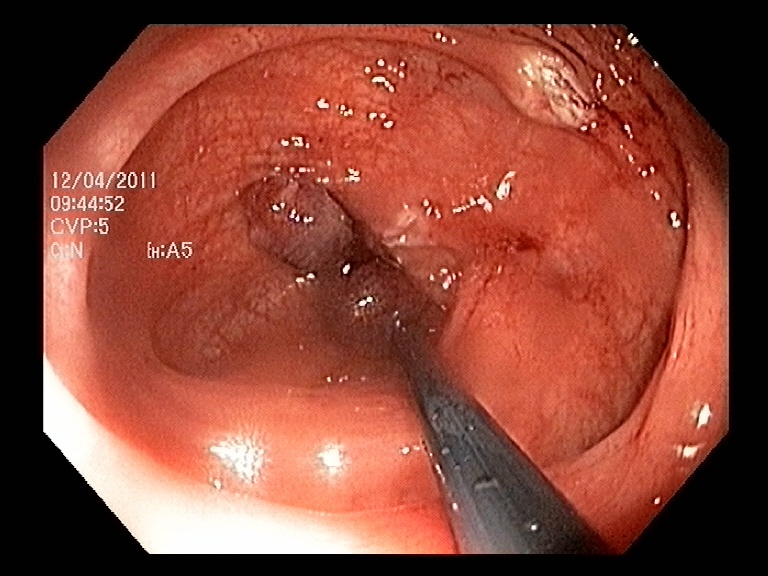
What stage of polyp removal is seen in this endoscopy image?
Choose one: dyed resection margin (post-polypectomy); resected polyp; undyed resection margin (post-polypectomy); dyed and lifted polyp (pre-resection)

resected polyp